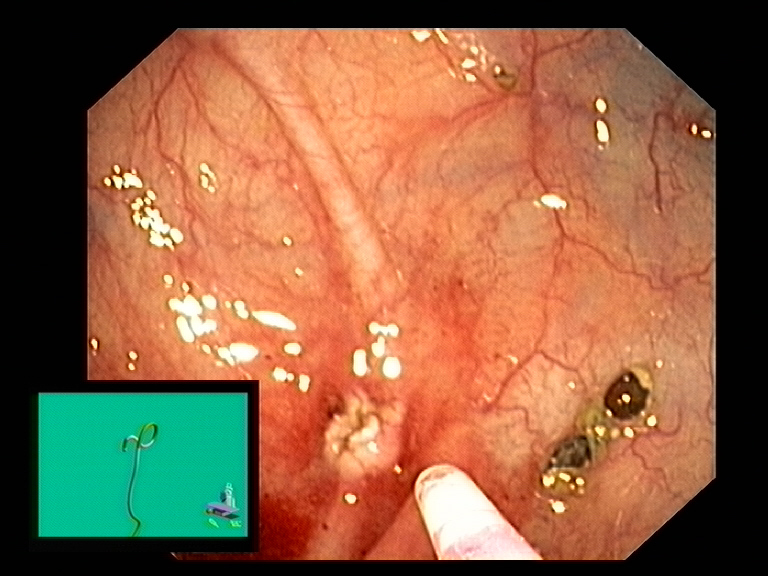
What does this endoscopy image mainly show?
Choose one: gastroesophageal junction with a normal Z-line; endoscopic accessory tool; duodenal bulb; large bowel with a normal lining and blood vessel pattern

endoscopic accessory tool